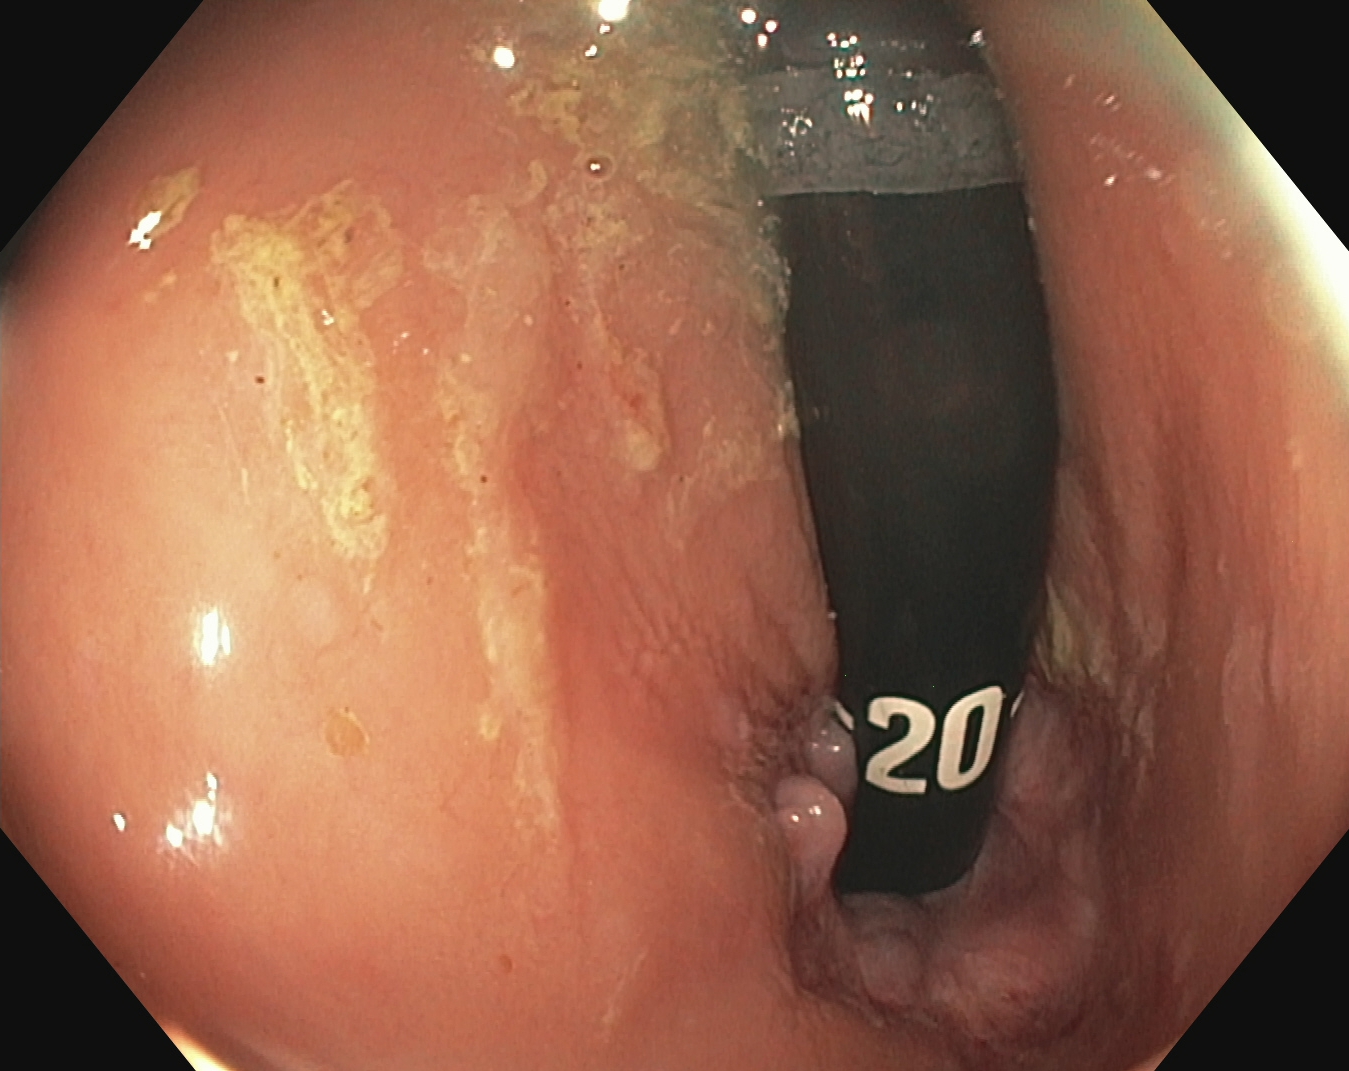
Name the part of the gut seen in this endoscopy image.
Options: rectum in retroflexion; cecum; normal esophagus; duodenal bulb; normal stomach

rectum in retroflexion